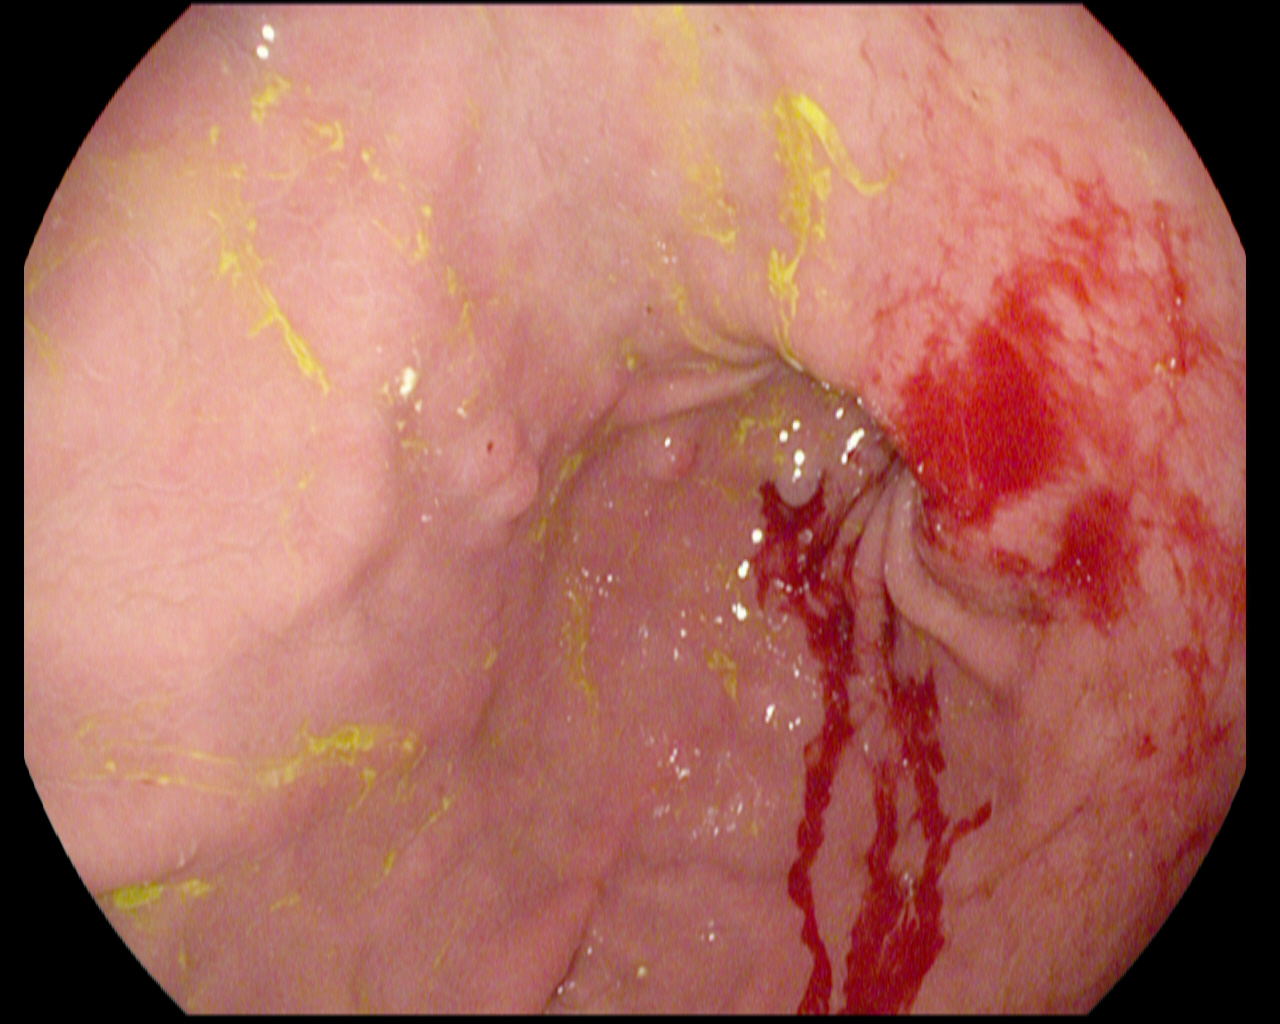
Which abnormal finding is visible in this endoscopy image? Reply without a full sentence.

blood in the lumen